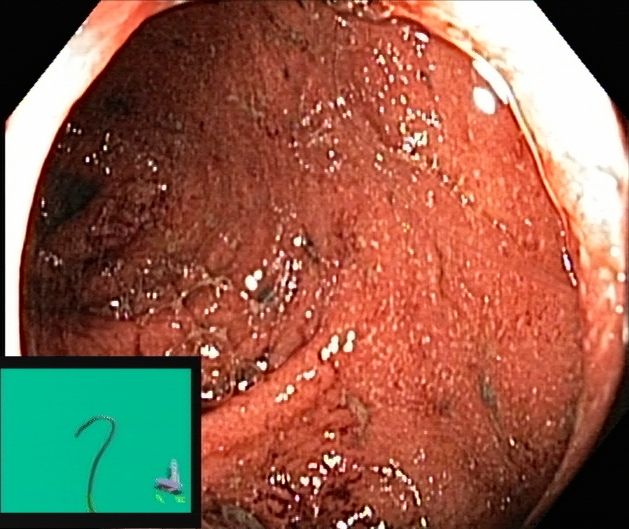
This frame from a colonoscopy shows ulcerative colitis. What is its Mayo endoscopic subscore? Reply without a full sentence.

ulcerative colitis, Mayo endoscopic subscore 2–3